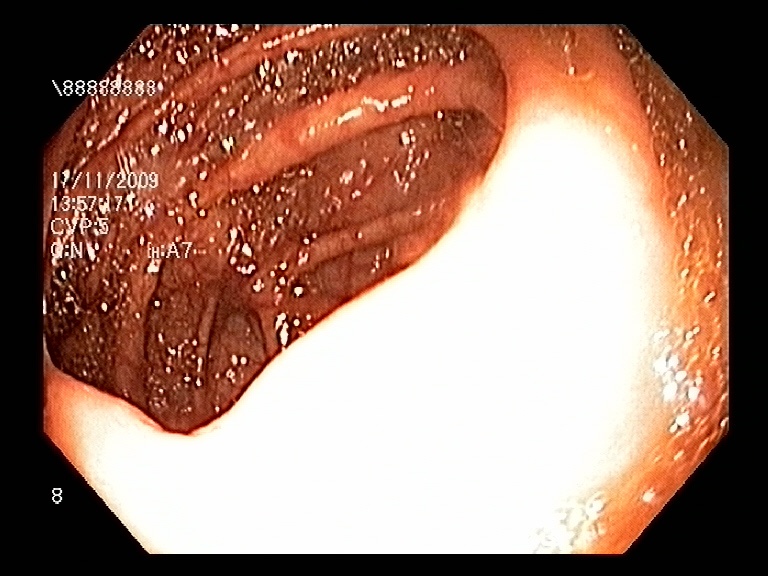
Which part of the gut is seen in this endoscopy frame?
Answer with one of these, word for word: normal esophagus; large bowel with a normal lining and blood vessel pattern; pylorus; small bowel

large bowel with a normal lining and blood vessel pattern